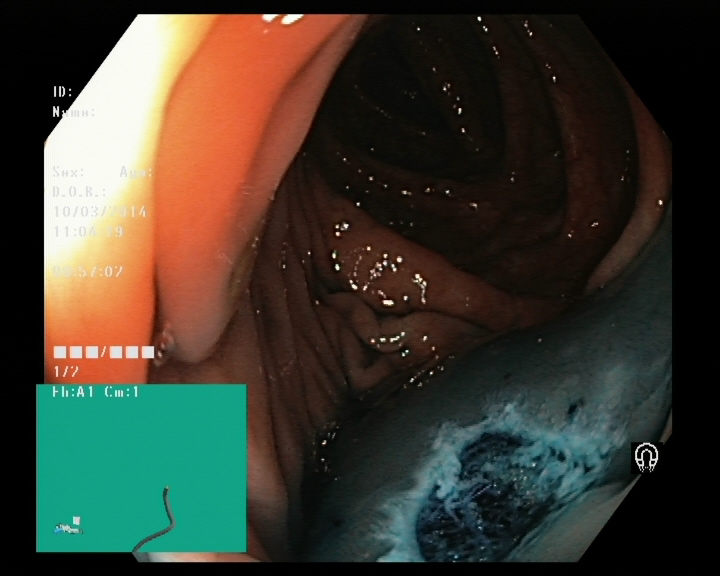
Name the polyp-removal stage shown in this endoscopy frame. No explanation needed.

dyed resection margin (post-polypectomy)